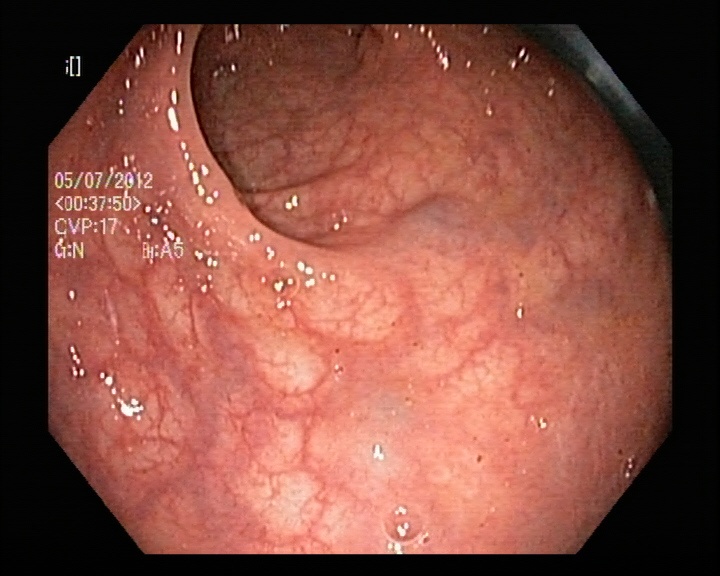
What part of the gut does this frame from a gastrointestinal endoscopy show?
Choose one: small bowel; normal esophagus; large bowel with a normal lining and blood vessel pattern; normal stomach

large bowel with a normal lining and blood vessel pattern